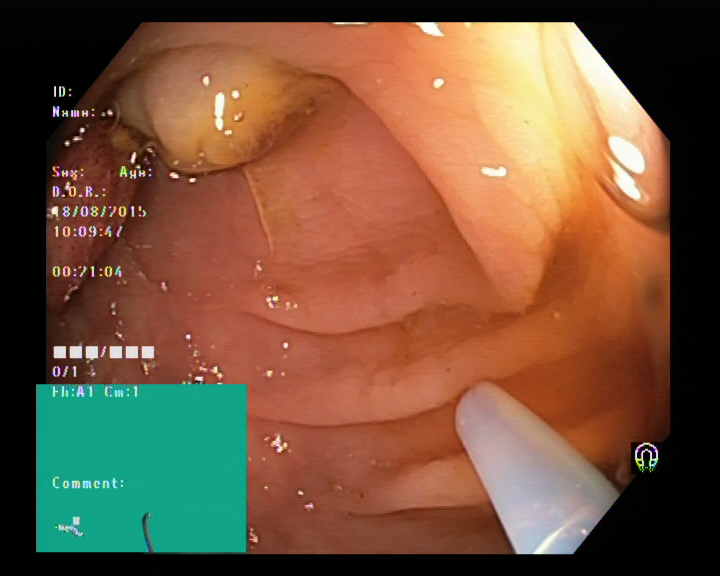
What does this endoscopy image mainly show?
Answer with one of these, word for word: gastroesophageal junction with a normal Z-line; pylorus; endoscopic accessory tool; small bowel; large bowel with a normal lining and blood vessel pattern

endoscopic accessory tool